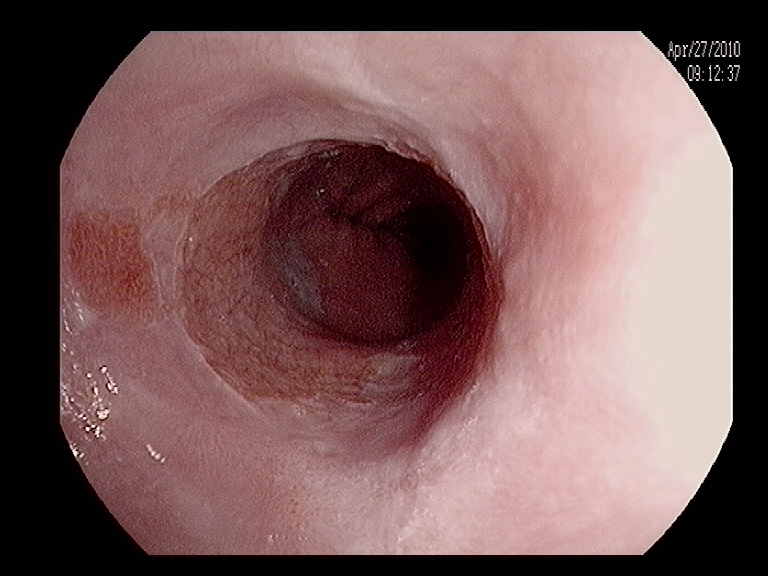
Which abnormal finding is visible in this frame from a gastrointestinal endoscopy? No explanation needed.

Barrett's esophagus